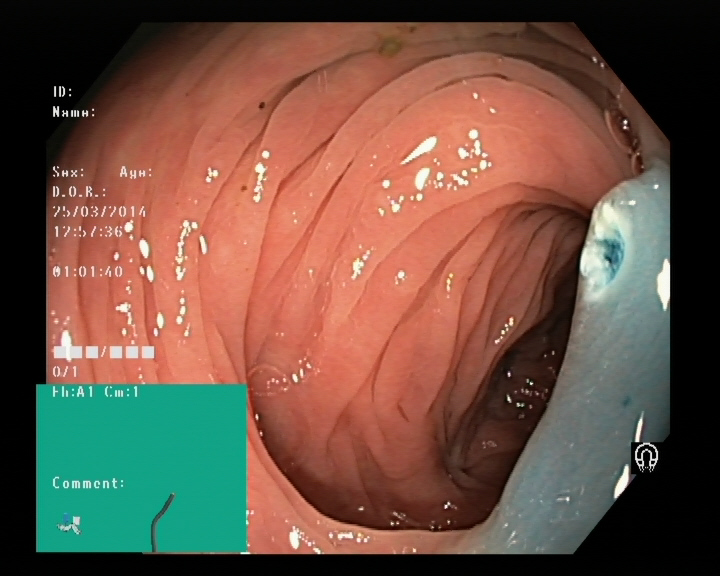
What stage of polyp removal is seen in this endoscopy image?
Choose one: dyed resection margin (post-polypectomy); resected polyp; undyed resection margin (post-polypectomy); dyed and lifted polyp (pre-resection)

dyed resection margin (post-polypectomy)